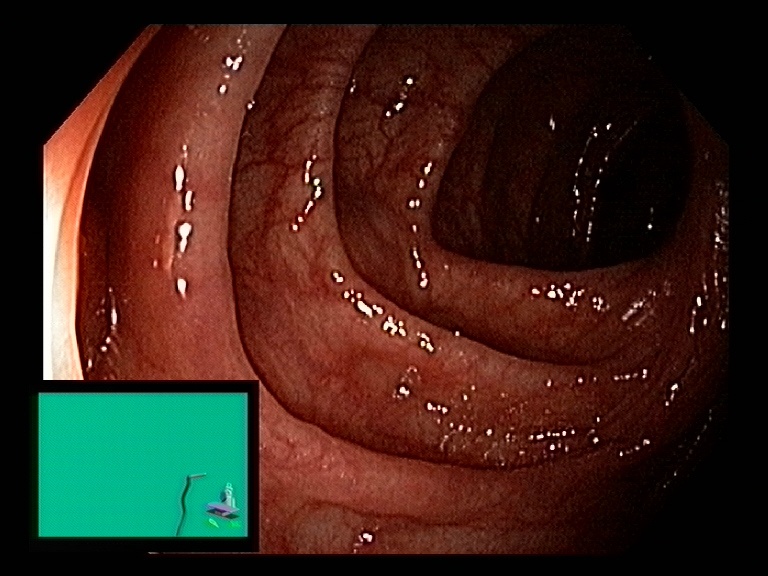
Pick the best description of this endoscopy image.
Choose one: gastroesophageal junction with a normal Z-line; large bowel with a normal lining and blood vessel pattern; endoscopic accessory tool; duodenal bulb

large bowel with a normal lining and blood vessel pattern